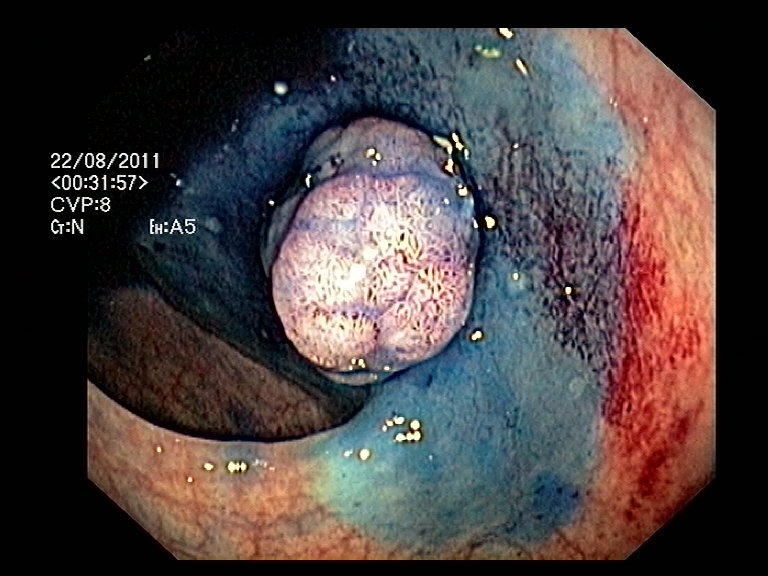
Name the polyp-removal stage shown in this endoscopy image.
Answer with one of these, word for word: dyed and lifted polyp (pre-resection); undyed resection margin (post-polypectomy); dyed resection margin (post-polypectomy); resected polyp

dyed and lifted polyp (pre-resection)